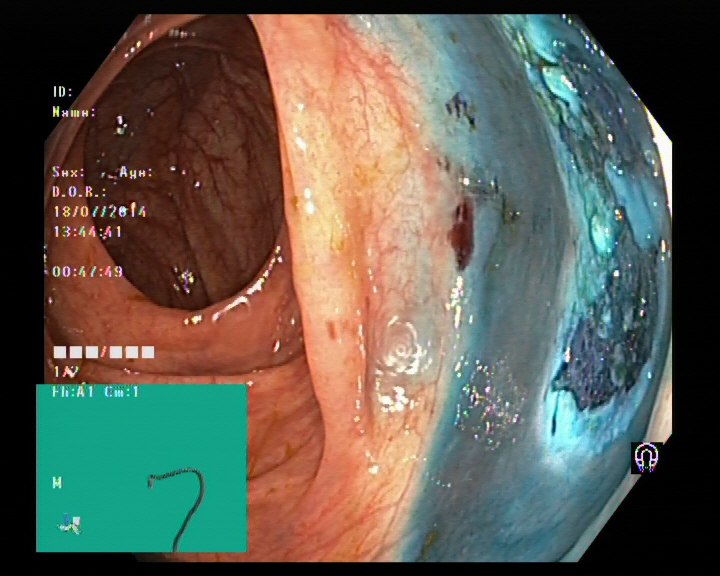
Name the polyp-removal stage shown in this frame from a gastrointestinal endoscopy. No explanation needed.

dyed resection margin (post-polypectomy)